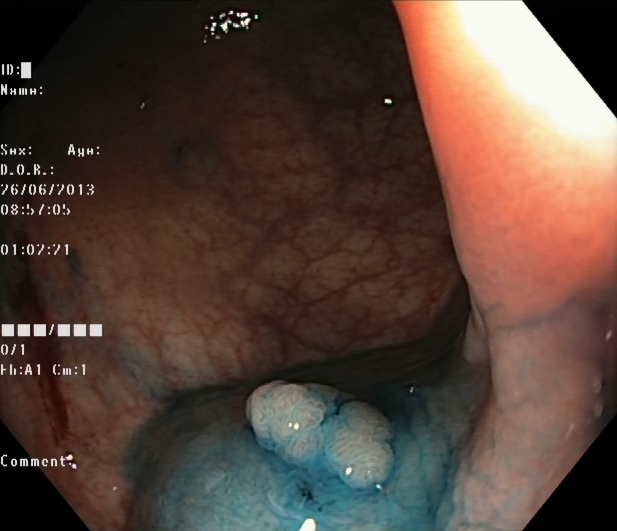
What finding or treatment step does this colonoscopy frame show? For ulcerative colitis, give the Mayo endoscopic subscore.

dyed and lifted polyp (pre-resection)